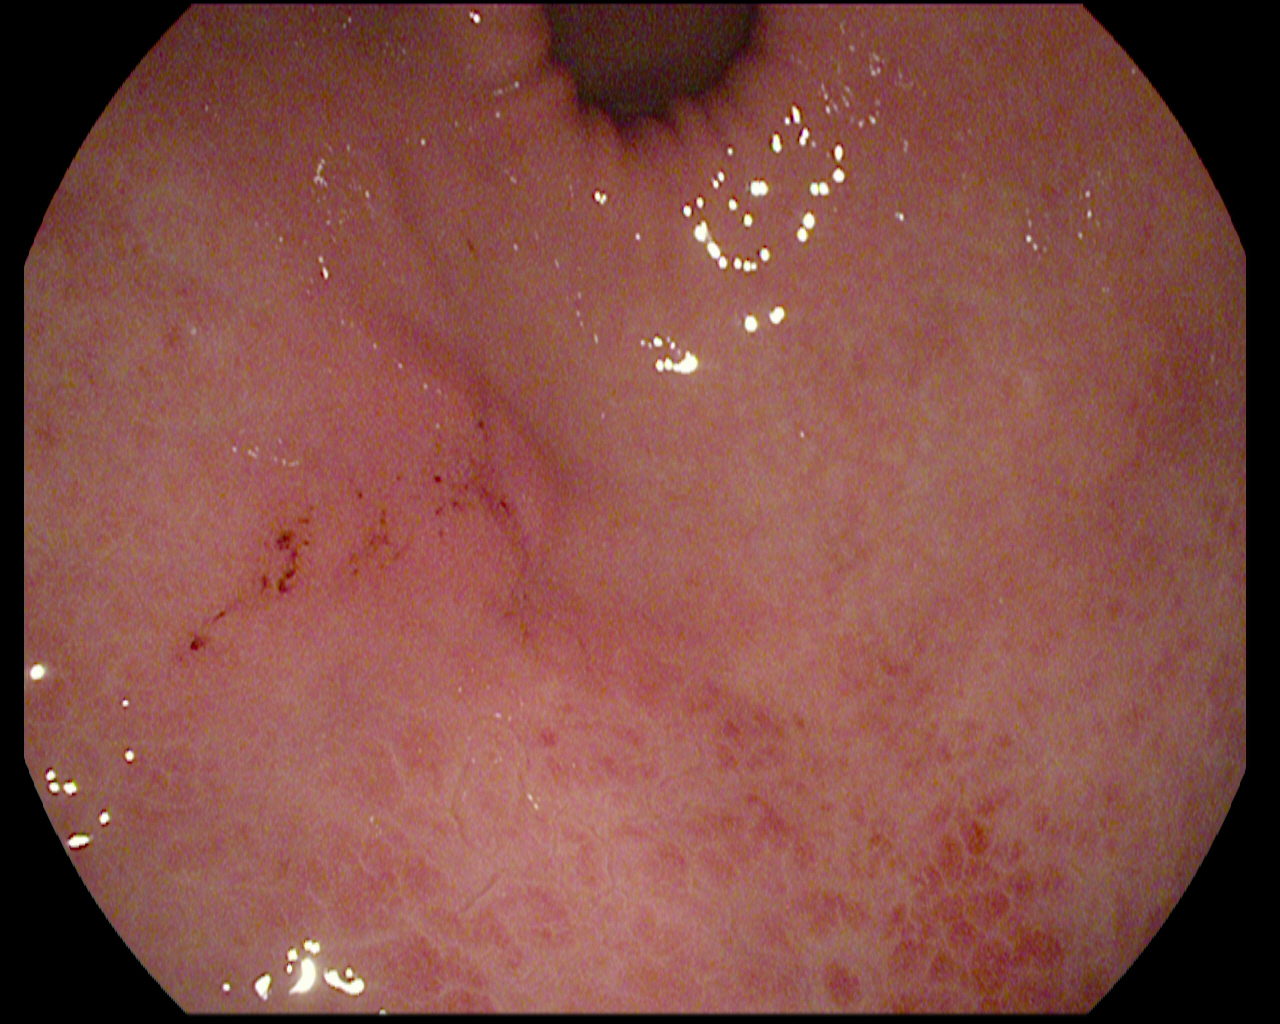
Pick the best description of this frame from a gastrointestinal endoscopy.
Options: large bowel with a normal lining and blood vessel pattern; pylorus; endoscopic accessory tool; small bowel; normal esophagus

large bowel with a normal lining and blood vessel pattern